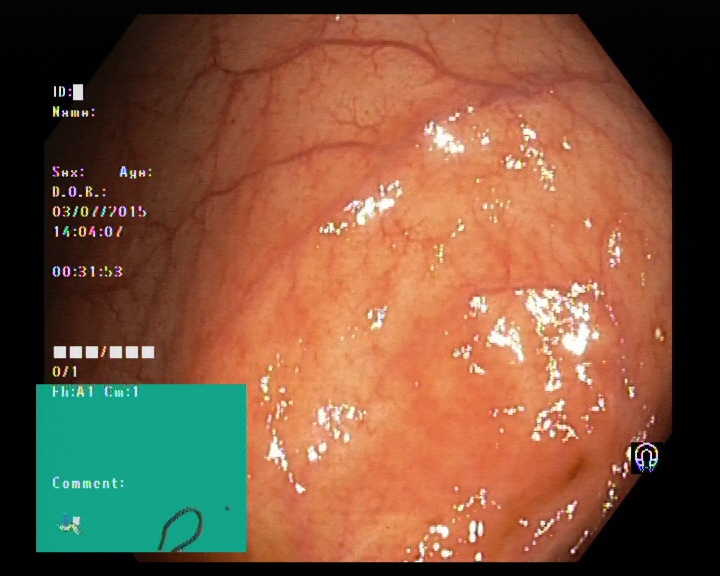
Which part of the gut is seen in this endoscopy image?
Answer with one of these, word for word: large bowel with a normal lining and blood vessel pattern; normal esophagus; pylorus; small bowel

large bowel with a normal lining and blood vessel pattern